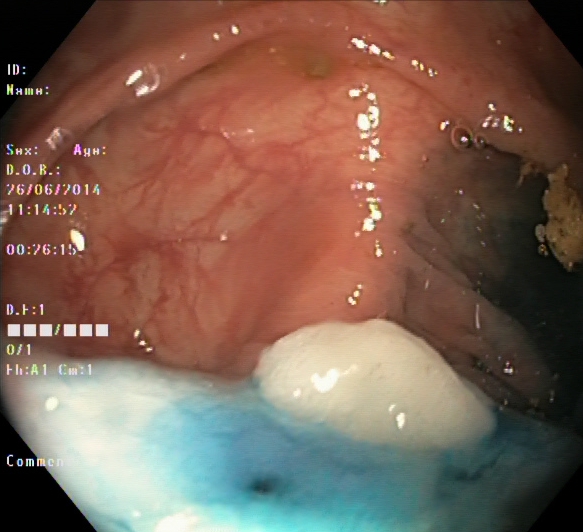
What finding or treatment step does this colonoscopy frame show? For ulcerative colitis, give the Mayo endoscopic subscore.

dyed and lifted polyp (pre-resection)